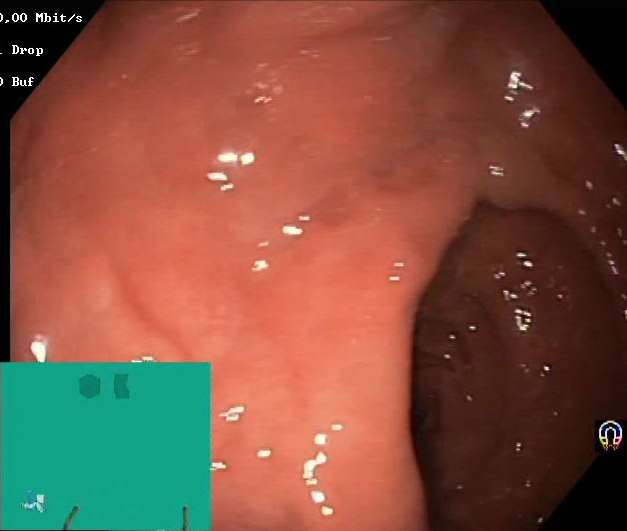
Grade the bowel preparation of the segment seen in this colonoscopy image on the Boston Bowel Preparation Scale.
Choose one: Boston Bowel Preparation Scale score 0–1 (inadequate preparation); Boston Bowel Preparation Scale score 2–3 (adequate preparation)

Boston Bowel Preparation Scale score 2–3 (adequate preparation)